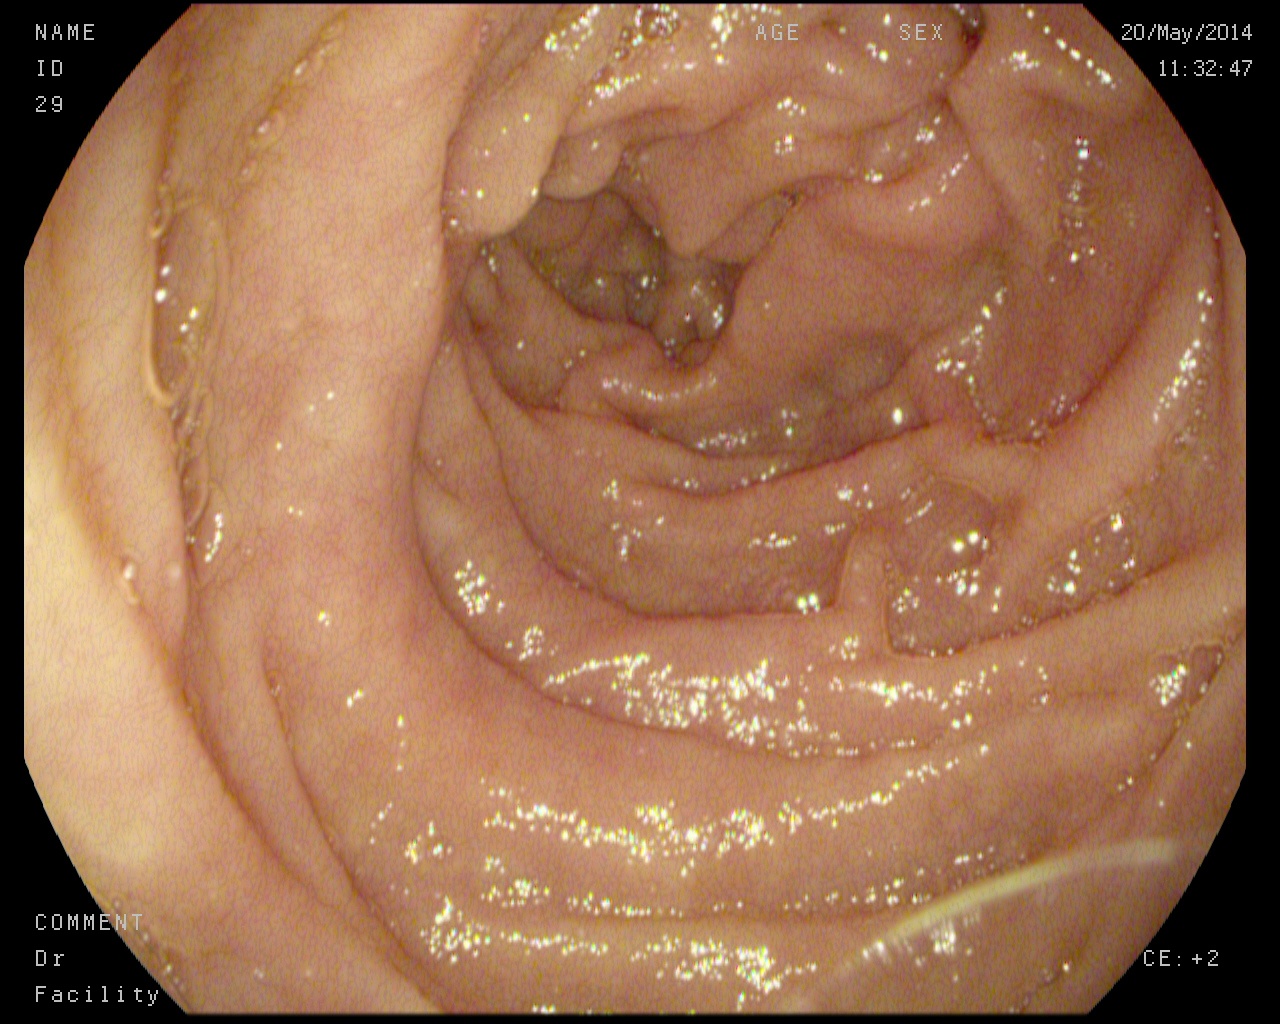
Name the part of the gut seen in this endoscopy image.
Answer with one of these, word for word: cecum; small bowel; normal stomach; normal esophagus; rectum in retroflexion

small bowel